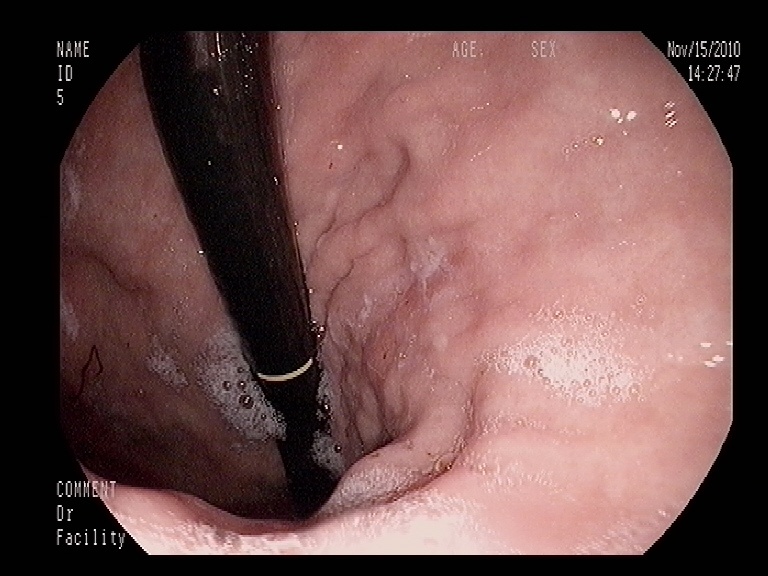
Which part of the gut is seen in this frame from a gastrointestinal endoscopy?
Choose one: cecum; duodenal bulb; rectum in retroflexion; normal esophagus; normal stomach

normal stomach